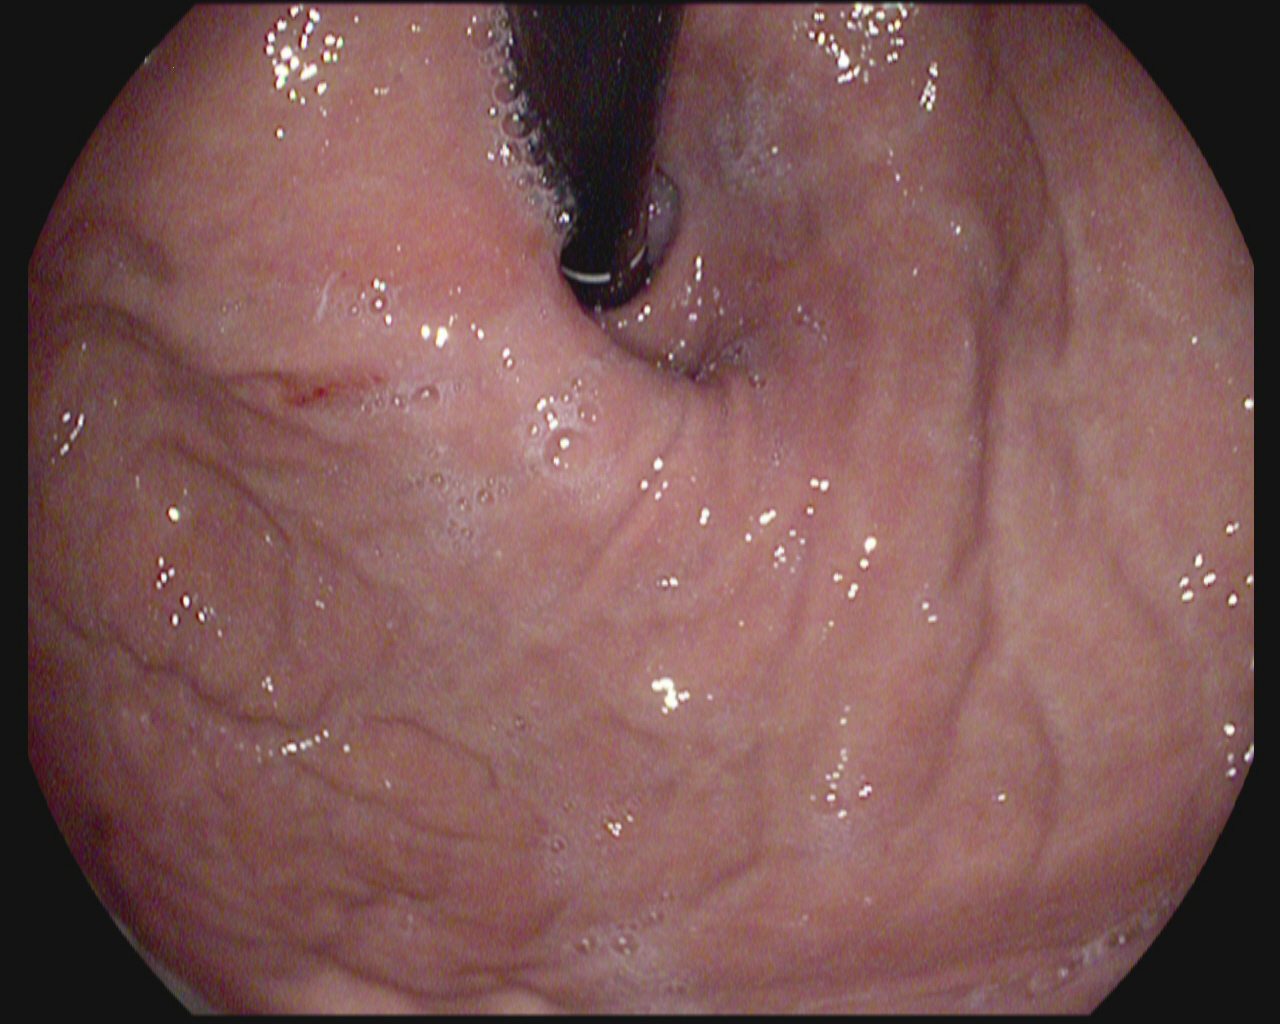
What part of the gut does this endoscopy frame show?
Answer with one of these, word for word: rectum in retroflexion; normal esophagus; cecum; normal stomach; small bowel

normal stomach